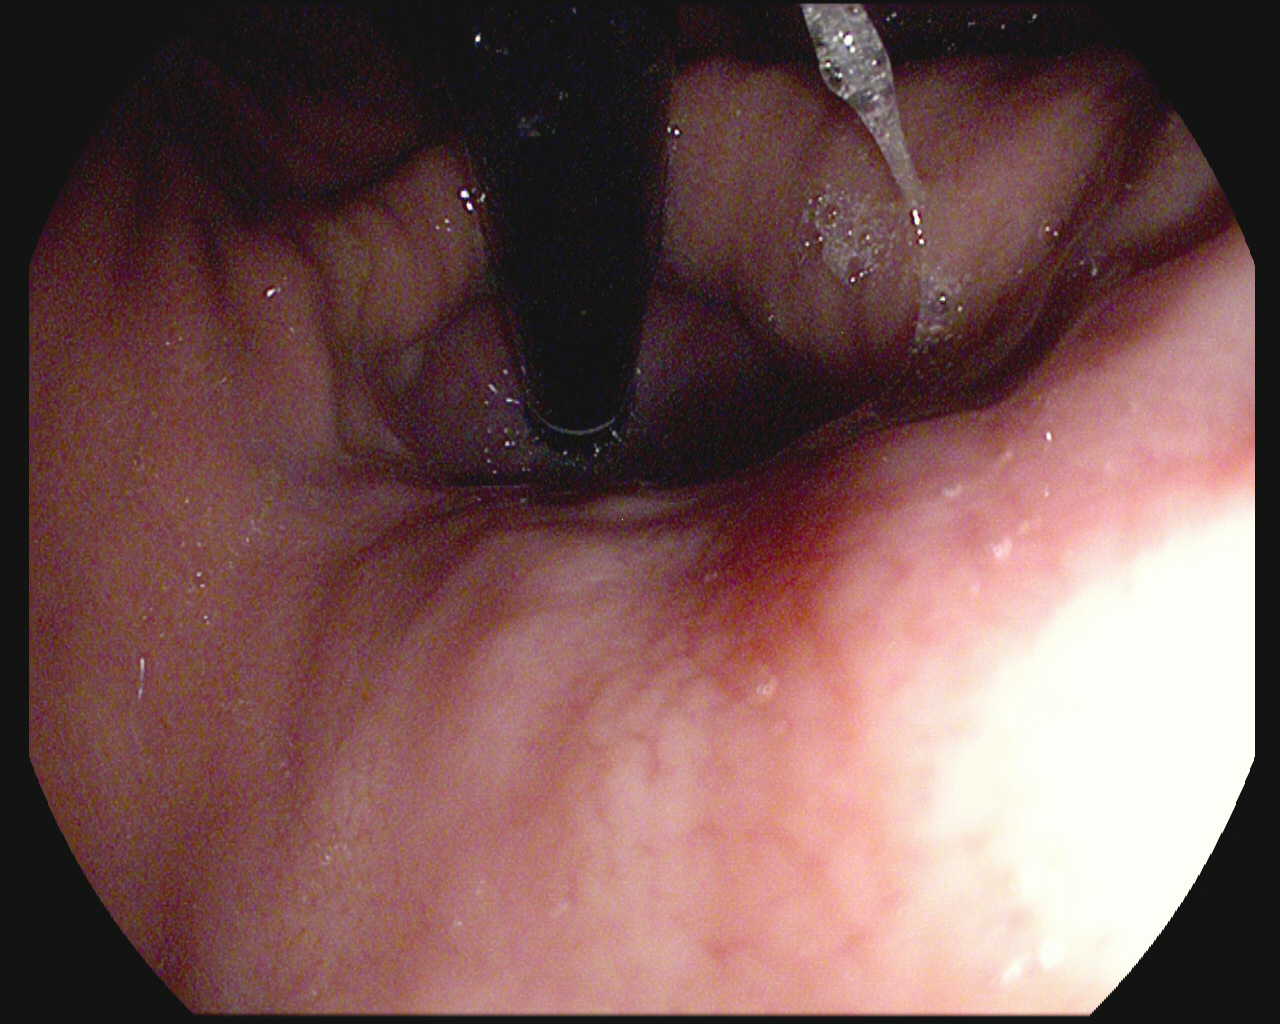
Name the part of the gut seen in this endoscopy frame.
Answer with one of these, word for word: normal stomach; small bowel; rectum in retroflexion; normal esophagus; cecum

normal stomach